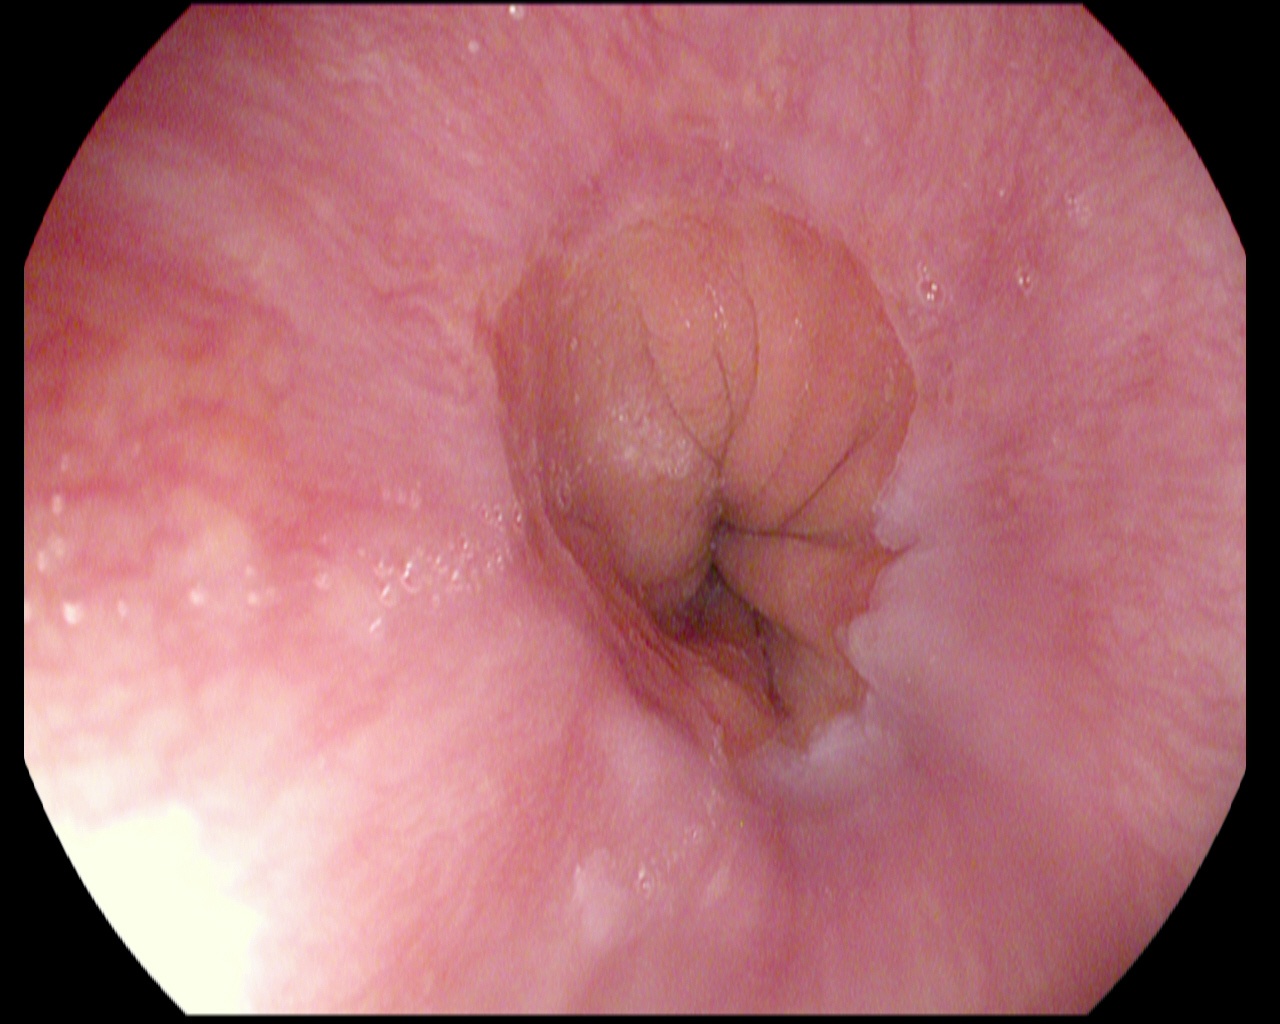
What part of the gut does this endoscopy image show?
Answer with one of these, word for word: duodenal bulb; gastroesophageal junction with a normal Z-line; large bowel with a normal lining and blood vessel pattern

gastroesophageal junction with a normal Z-line